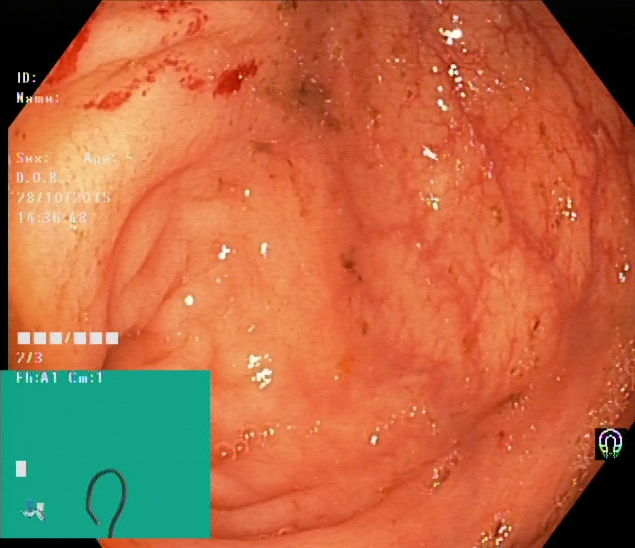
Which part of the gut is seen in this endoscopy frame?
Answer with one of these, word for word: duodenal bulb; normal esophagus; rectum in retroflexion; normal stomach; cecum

cecum